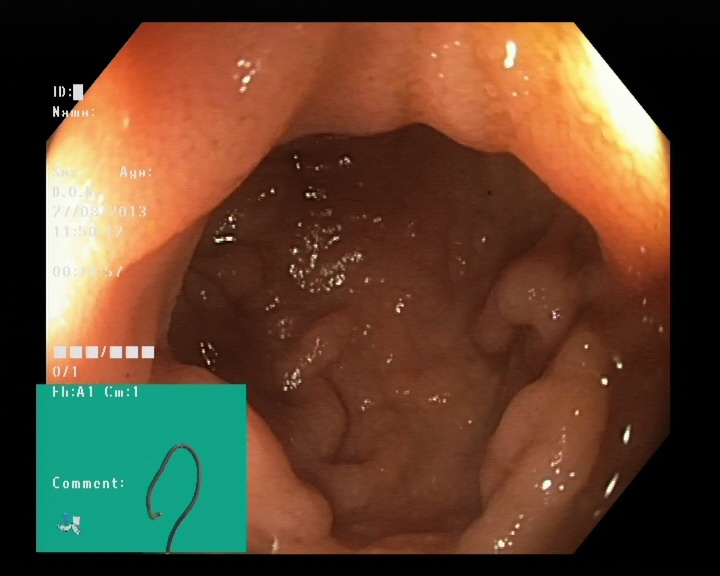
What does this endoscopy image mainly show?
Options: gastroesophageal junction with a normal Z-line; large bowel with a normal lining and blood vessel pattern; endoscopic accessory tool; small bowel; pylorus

large bowel with a normal lining and blood vessel pattern